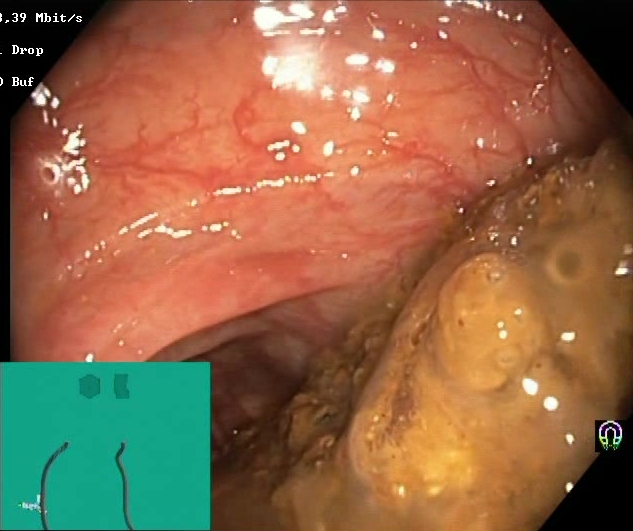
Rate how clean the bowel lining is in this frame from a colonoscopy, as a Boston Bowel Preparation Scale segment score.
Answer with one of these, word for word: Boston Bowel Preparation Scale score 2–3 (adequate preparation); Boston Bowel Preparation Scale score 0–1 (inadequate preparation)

Boston Bowel Preparation Scale score 0–1 (inadequate preparation)